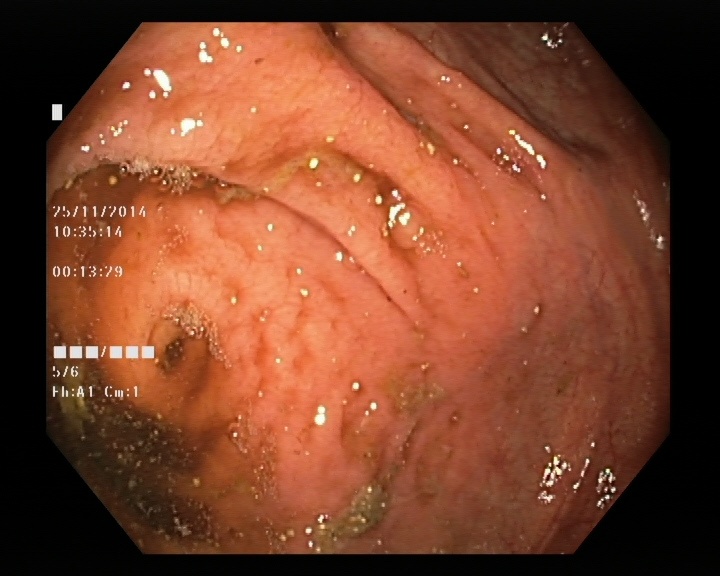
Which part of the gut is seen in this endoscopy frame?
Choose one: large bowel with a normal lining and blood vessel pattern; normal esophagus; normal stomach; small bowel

large bowel with a normal lining and blood vessel pattern